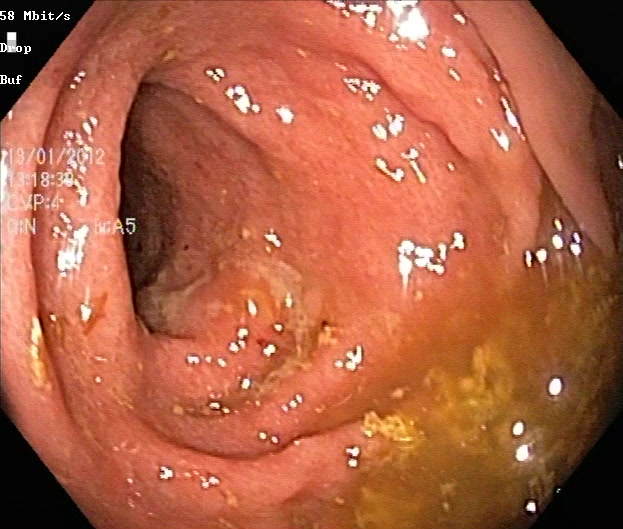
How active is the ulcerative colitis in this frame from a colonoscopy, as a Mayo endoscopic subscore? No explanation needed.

ulcerative colitis, Mayo endoscopic subscore 2